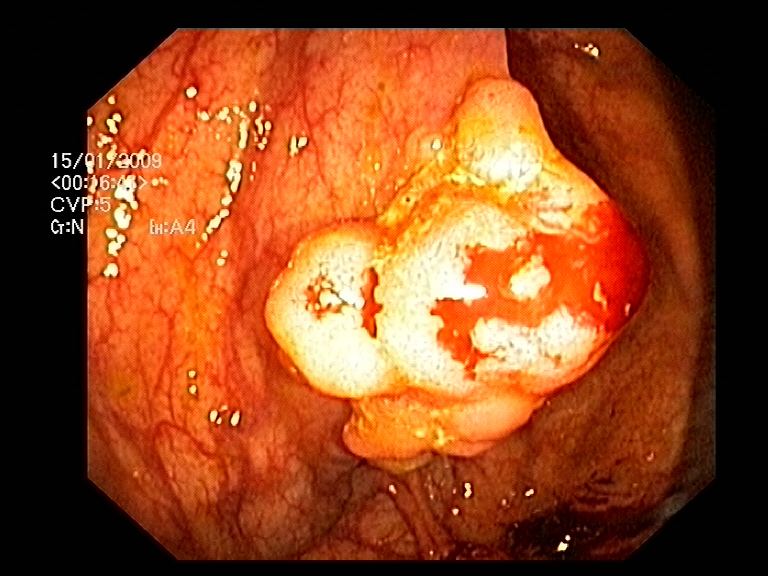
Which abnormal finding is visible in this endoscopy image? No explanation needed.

colon polyp